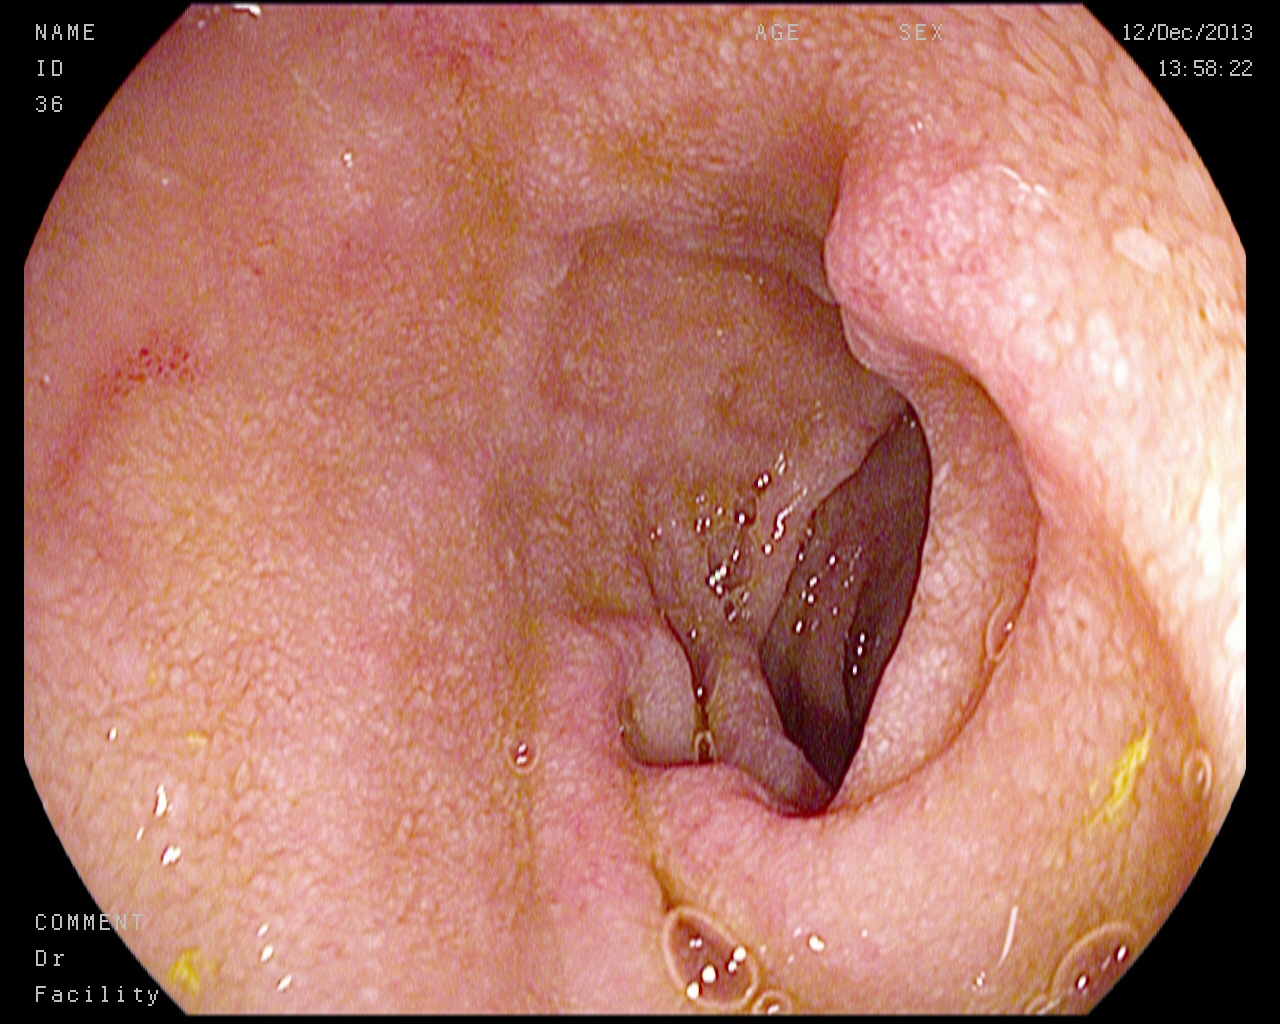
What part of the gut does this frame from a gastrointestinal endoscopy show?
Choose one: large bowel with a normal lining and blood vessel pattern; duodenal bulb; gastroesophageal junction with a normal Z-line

duodenal bulb